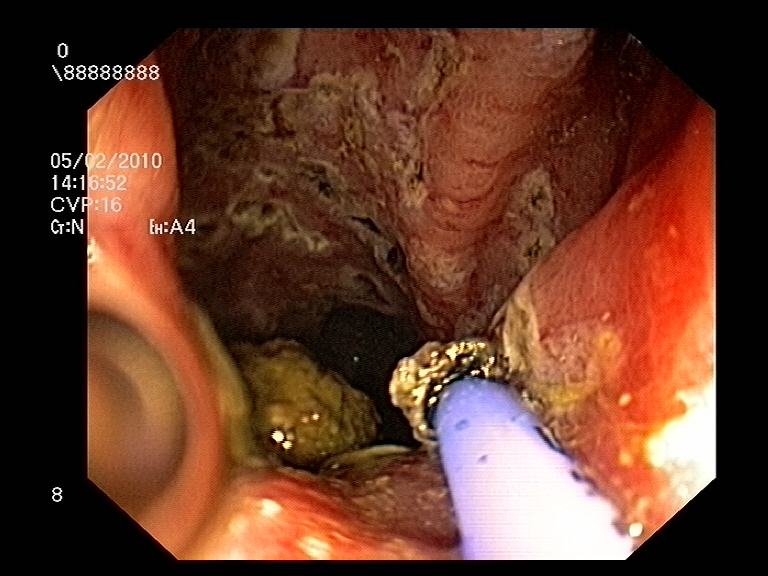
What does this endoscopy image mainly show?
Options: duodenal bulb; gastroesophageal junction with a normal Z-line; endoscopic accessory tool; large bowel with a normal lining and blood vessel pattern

endoscopic accessory tool